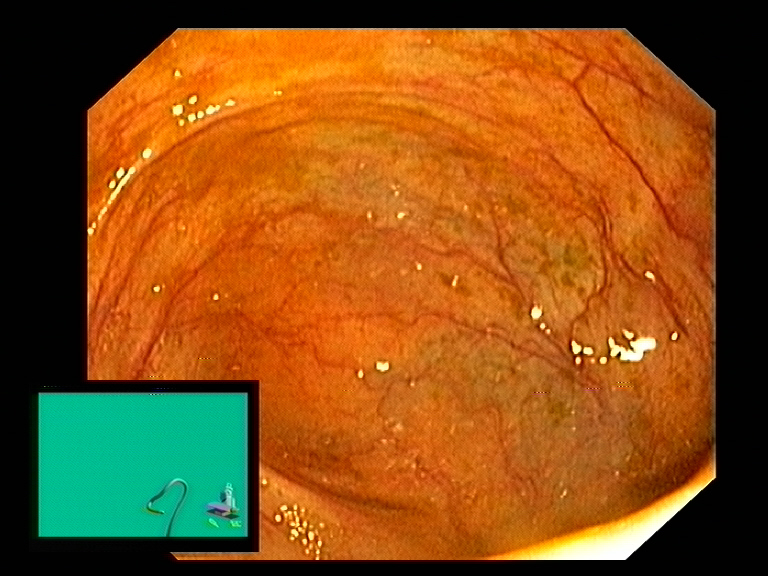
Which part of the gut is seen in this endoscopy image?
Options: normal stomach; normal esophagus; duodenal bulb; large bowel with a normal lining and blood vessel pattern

large bowel with a normal lining and blood vessel pattern